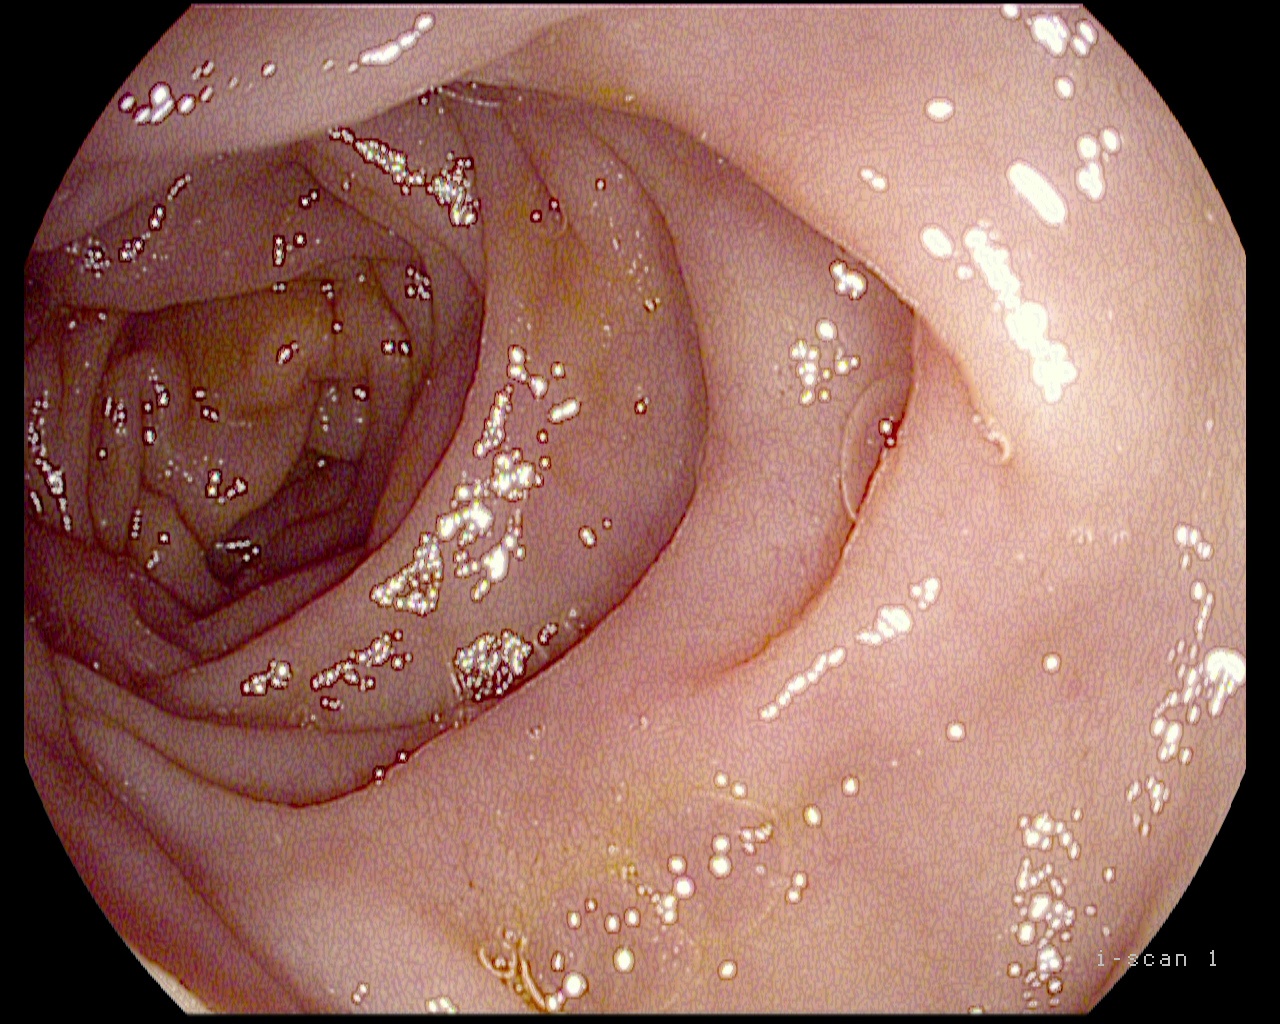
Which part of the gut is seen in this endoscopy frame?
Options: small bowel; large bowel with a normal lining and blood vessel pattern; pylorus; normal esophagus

small bowel